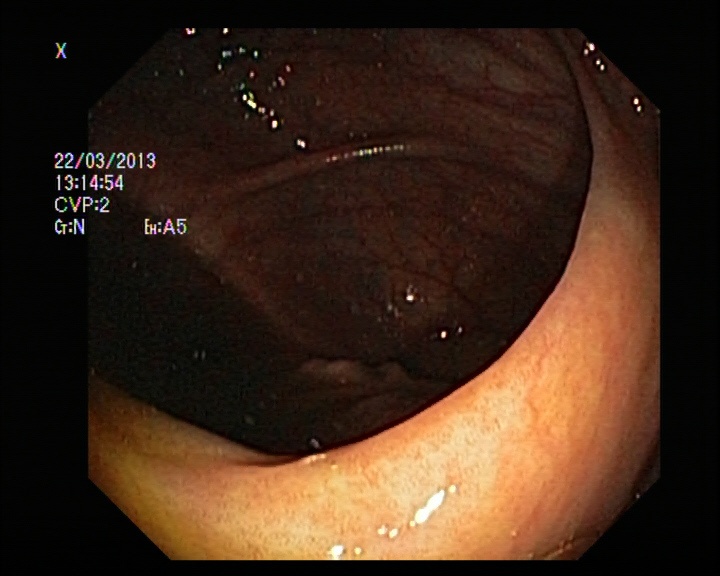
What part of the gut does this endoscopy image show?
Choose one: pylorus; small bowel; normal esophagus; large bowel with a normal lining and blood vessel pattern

large bowel with a normal lining and blood vessel pattern